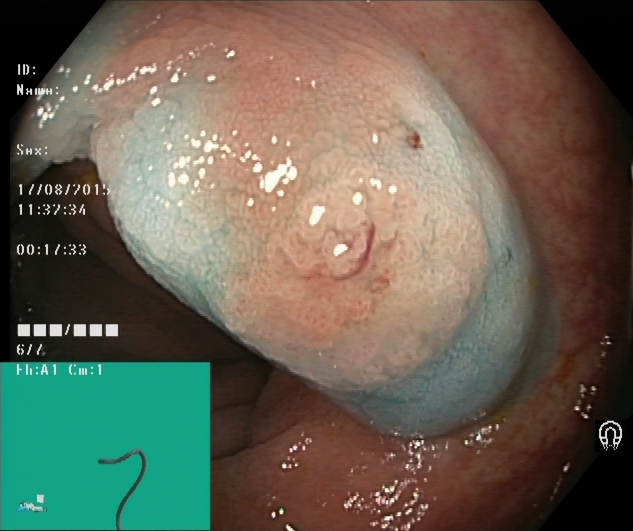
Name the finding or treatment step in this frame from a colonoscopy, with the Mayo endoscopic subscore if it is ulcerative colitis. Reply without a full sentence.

dyed and lifted polyp (pre-resection)